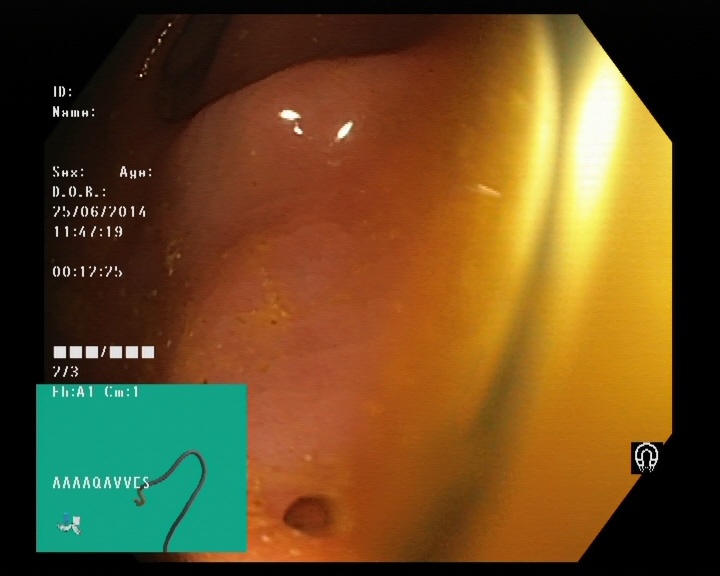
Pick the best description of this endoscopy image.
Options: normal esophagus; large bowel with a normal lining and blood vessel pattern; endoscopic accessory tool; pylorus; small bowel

large bowel with a normal lining and blood vessel pattern